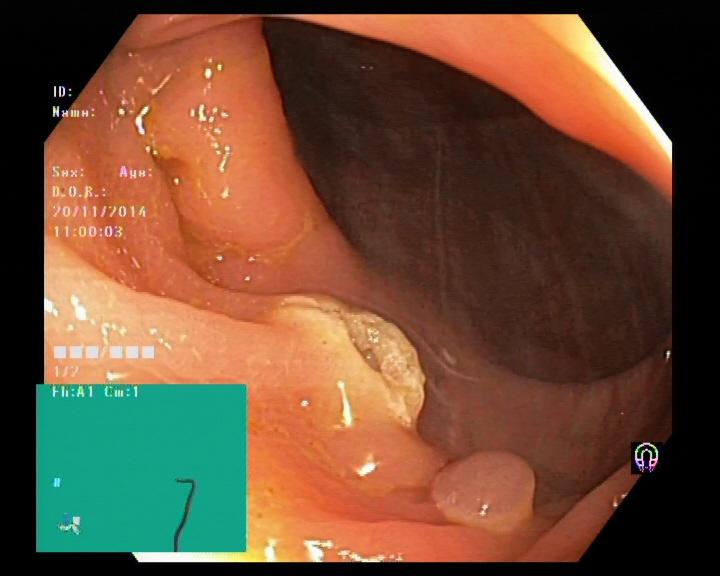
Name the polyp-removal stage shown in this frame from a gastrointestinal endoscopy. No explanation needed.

resected polyp